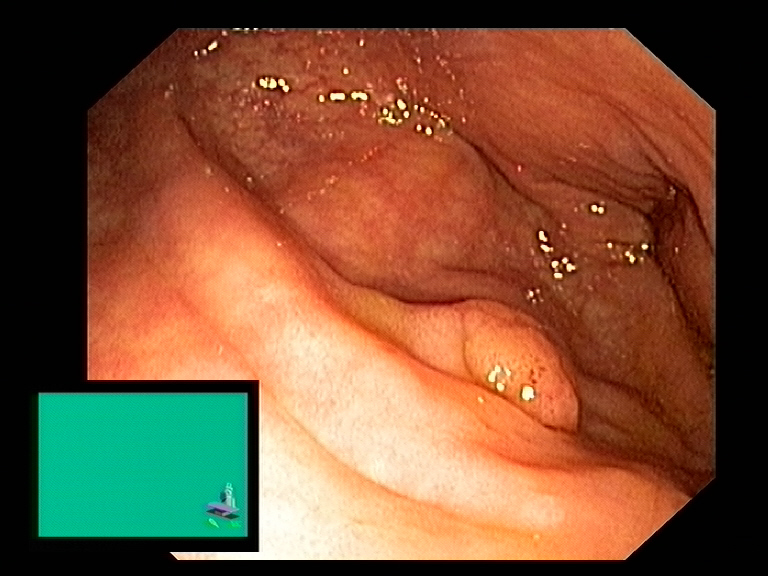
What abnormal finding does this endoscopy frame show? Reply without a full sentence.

colon polyp